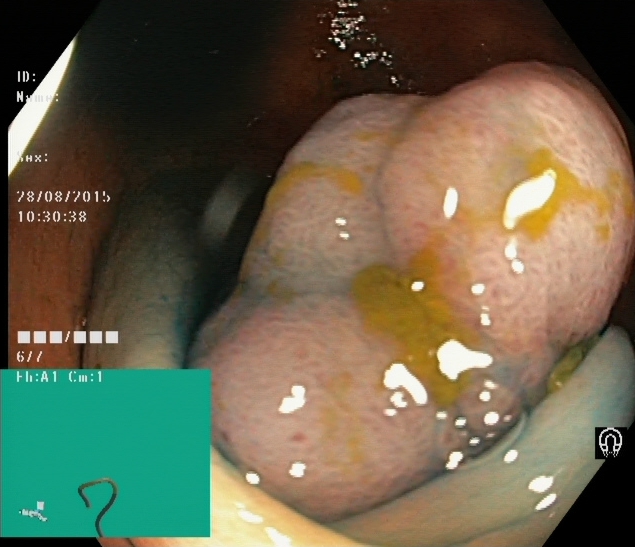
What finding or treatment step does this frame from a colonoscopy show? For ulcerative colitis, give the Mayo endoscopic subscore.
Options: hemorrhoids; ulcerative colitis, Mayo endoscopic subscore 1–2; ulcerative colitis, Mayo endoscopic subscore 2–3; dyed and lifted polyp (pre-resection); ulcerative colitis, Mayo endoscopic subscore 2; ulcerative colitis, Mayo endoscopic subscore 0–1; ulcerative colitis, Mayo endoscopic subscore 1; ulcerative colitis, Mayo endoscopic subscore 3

dyed and lifted polyp (pre-resection)